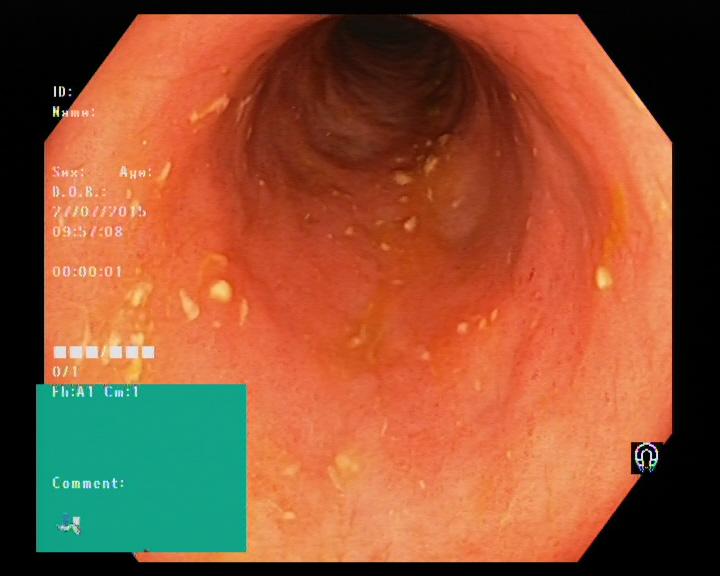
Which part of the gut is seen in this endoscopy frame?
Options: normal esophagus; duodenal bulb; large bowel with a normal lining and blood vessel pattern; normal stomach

large bowel with a normal lining and blood vessel pattern